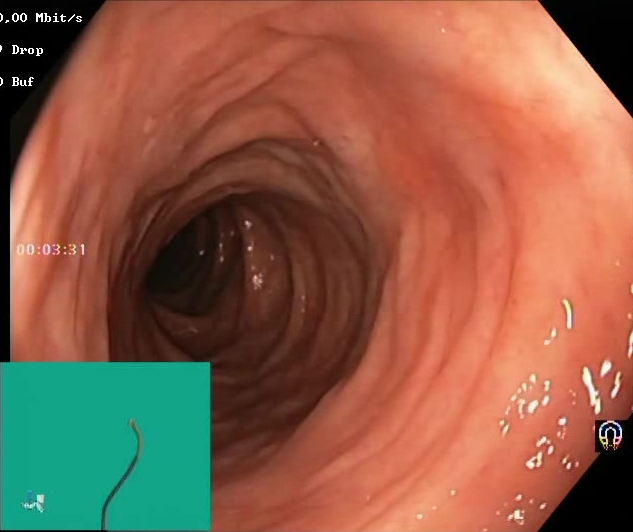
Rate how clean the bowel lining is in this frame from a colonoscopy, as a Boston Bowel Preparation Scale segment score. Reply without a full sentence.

Boston Bowel Preparation Scale score 2–3 (adequate preparation)